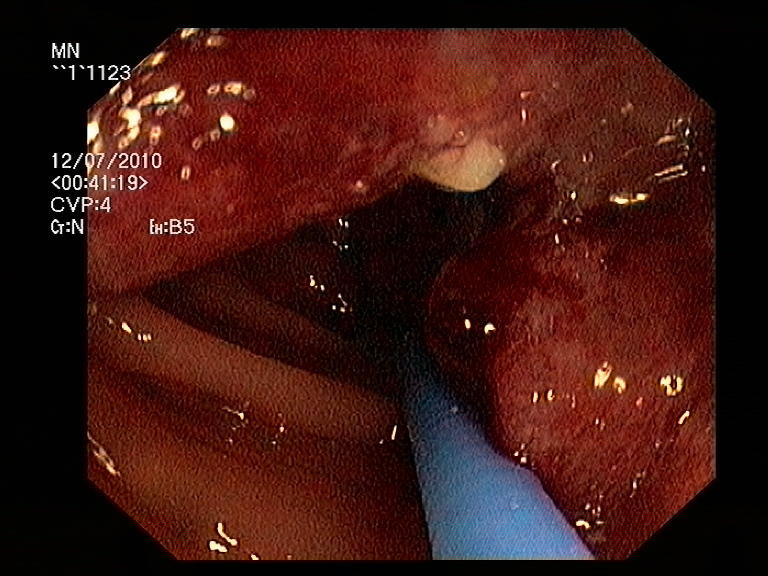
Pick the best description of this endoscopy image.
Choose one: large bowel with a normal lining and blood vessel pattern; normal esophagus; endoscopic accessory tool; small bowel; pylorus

endoscopic accessory tool